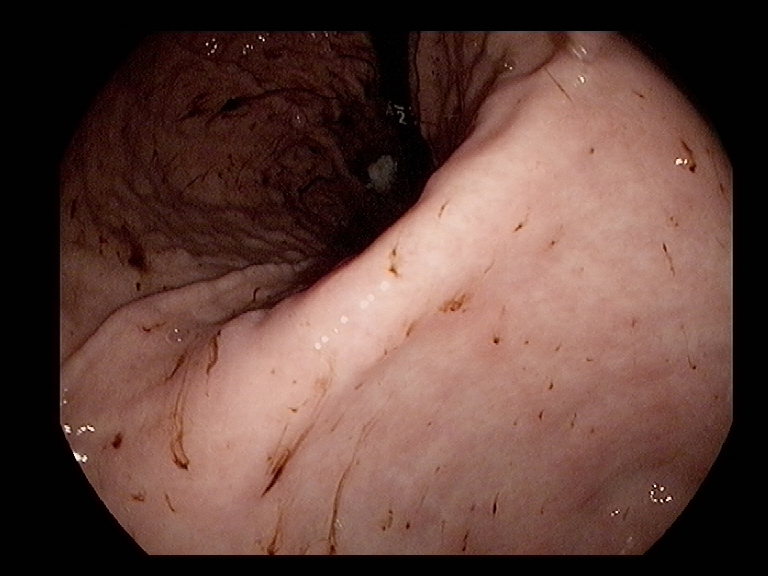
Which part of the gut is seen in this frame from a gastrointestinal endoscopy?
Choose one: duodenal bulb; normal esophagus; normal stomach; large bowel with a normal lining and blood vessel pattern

normal stomach